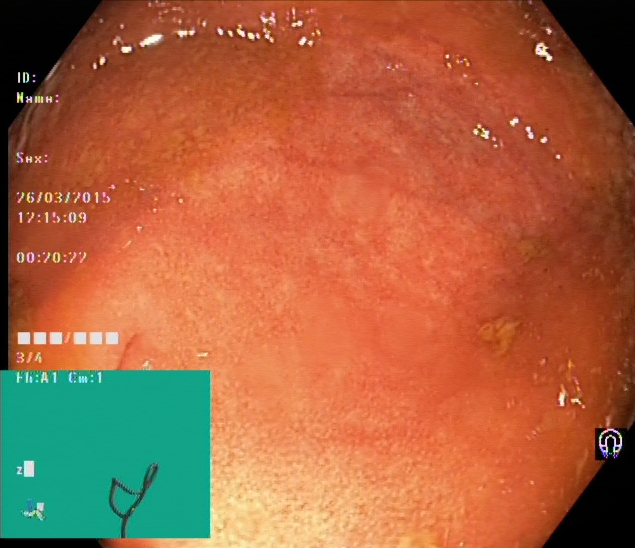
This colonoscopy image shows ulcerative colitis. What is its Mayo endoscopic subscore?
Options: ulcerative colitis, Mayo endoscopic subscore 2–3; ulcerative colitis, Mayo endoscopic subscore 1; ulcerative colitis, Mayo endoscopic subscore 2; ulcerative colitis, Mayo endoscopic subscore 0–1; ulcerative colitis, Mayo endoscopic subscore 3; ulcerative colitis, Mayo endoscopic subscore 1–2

ulcerative colitis, Mayo endoscopic subscore 2